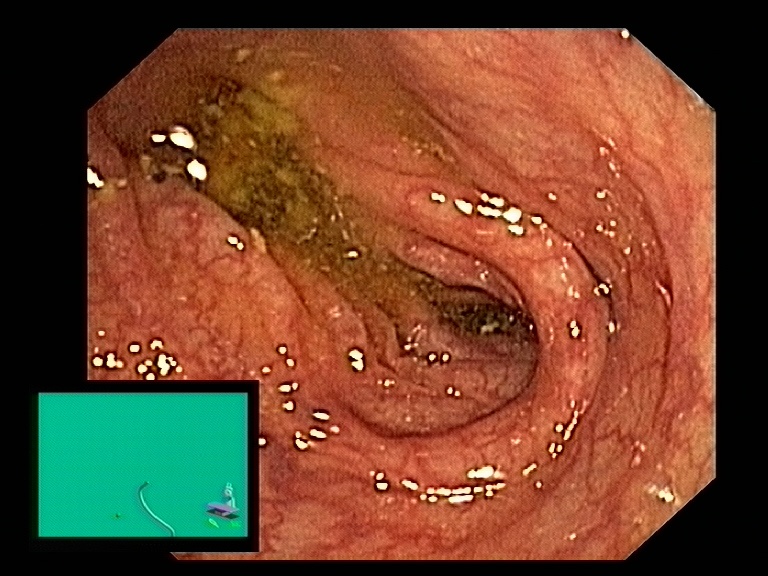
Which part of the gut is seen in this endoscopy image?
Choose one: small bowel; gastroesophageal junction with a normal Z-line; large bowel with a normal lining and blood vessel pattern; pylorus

large bowel with a normal lining and blood vessel pattern